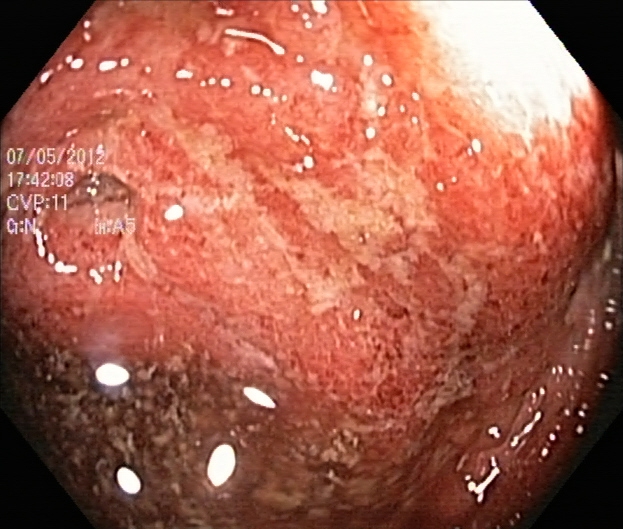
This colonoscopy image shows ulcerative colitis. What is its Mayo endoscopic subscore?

ulcerative colitis, Mayo endoscopic subscore 3